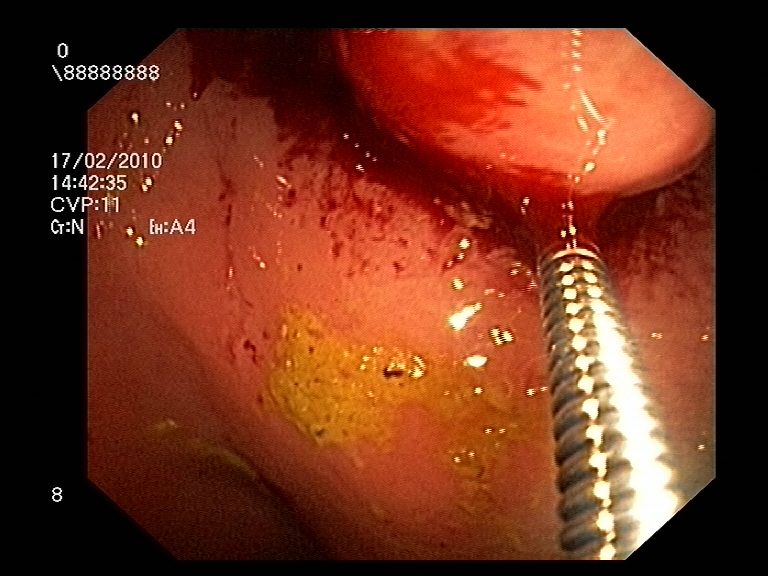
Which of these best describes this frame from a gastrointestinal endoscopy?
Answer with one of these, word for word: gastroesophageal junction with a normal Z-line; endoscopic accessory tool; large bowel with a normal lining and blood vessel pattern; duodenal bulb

endoscopic accessory tool